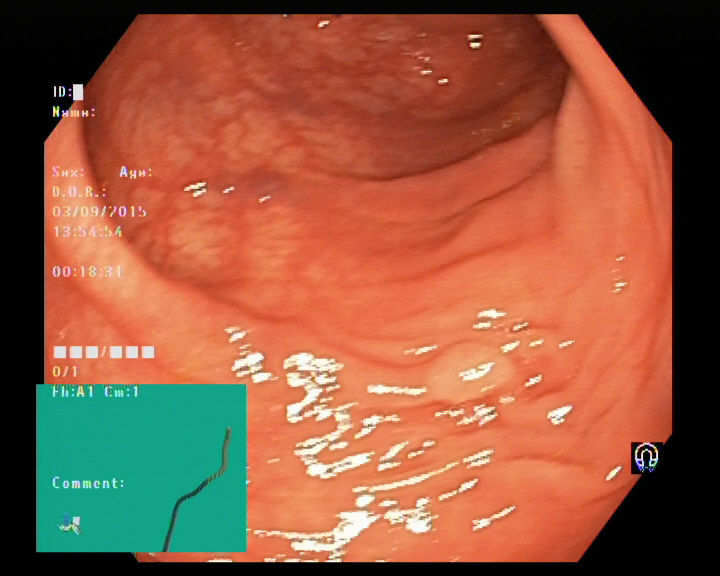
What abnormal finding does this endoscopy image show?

colon polyp